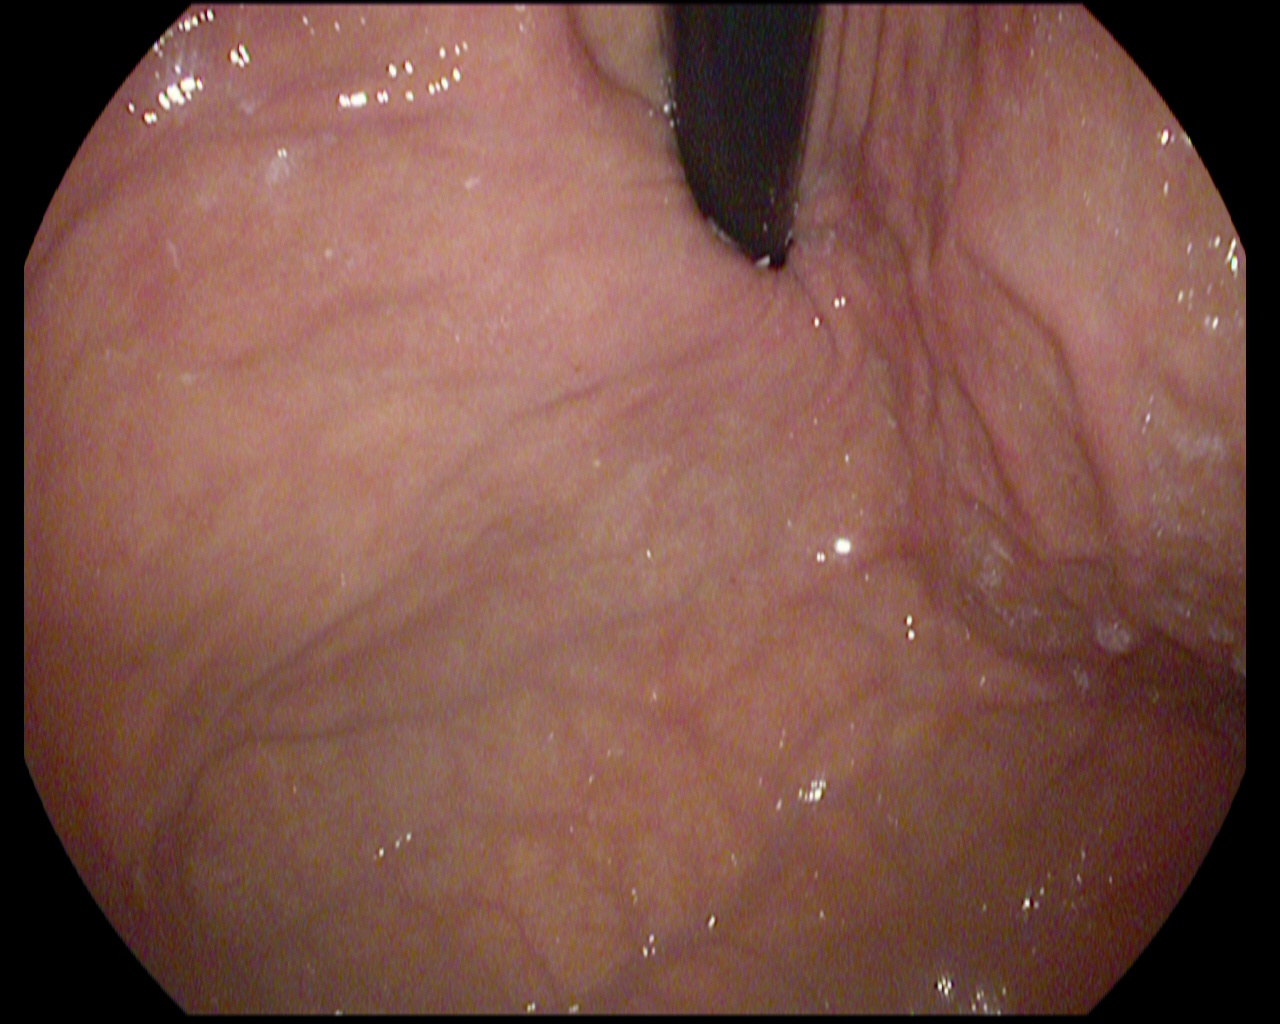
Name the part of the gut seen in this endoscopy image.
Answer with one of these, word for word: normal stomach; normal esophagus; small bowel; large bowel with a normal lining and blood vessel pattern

normal stomach